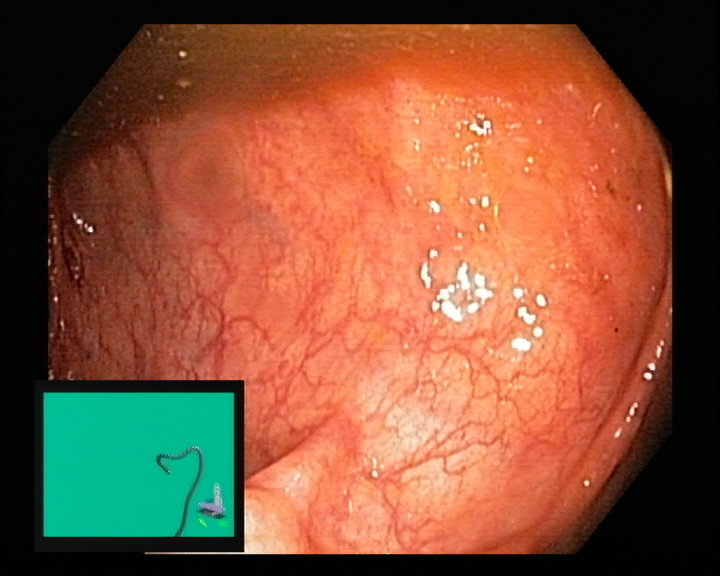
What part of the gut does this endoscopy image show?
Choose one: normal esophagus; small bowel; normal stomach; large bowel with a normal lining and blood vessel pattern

large bowel with a normal lining and blood vessel pattern